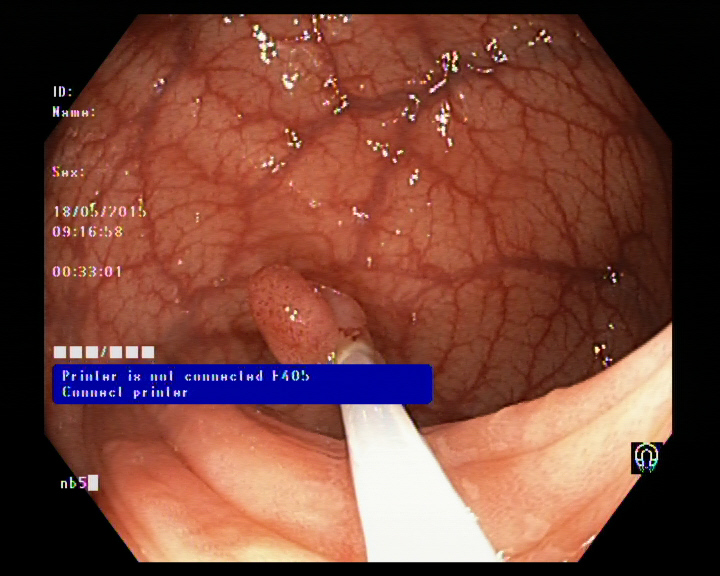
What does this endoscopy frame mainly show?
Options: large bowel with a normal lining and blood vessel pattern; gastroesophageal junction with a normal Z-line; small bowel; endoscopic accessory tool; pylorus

endoscopic accessory tool